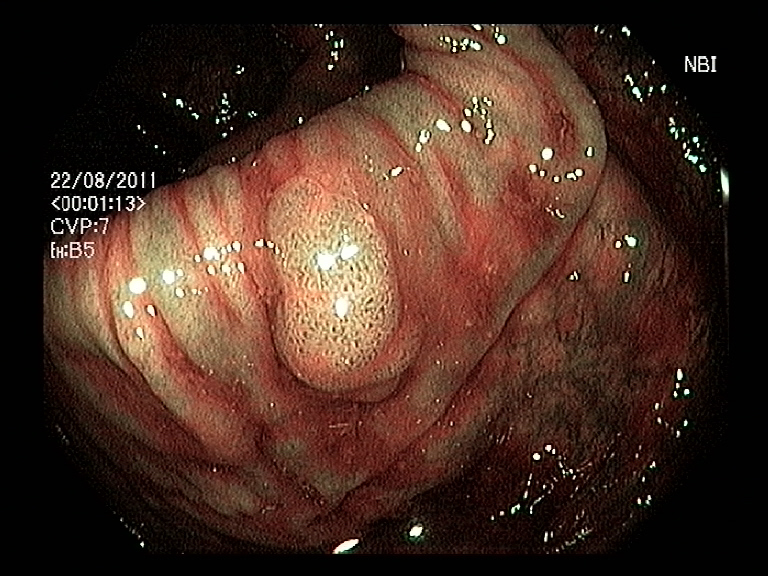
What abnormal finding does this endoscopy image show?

colon polyp